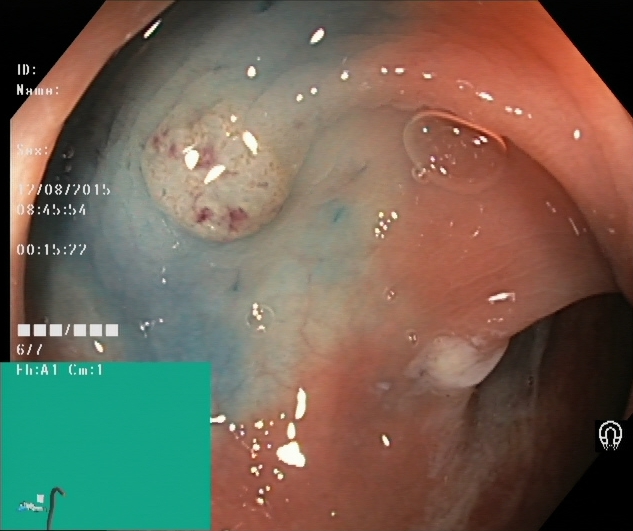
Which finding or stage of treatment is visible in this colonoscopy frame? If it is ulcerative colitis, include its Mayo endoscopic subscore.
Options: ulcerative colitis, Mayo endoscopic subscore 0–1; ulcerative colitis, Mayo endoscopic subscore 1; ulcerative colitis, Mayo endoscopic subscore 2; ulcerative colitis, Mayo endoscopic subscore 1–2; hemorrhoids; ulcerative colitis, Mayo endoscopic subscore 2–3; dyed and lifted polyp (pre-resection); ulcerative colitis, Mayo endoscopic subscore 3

dyed and lifted polyp (pre-resection)